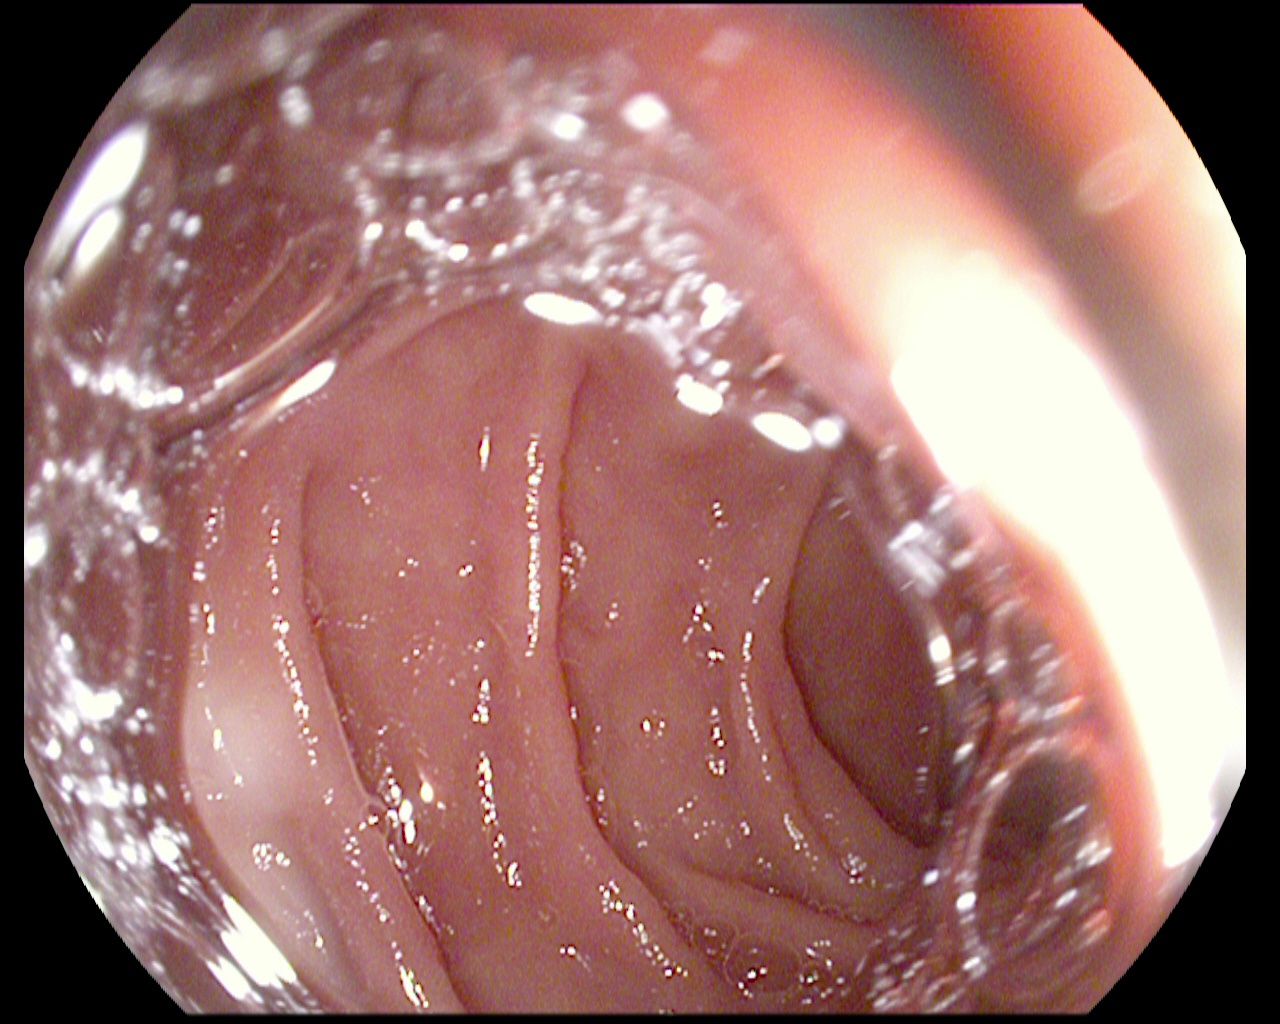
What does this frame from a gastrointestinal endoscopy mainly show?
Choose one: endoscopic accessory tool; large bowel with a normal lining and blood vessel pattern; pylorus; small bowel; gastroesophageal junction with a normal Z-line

small bowel